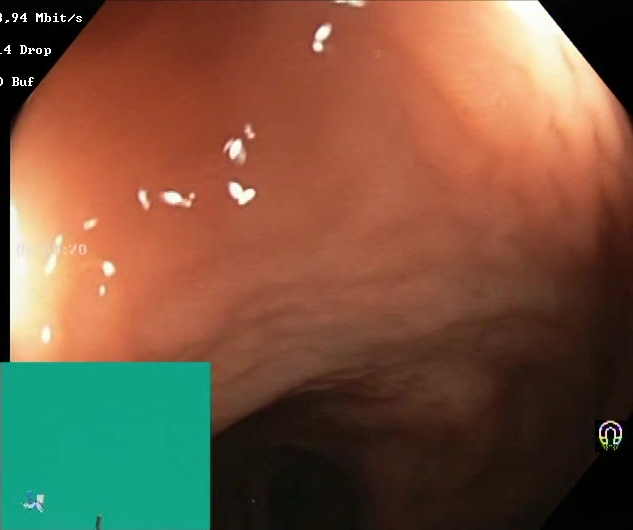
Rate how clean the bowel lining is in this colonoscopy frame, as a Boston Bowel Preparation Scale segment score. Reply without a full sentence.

Boston Bowel Preparation Scale score 2–3 (adequate preparation)